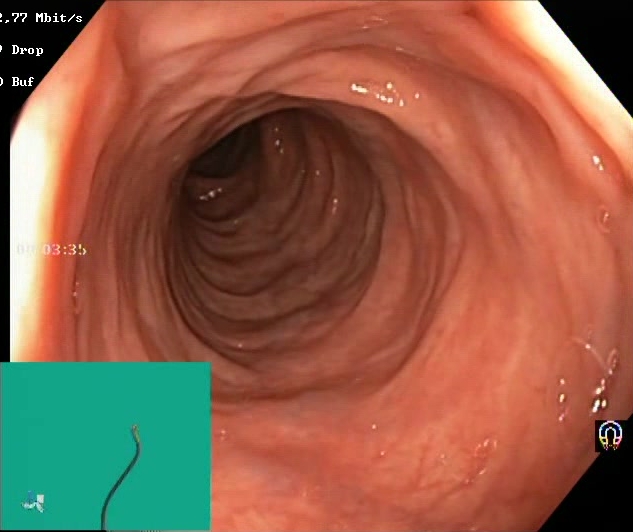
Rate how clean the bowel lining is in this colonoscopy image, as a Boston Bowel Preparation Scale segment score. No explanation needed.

Boston Bowel Preparation Scale score 2–3 (adequate preparation)